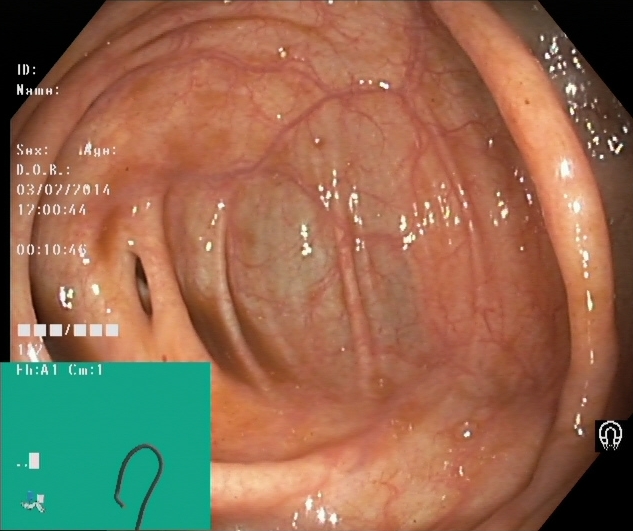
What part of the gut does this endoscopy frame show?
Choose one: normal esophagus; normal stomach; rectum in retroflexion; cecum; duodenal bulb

cecum